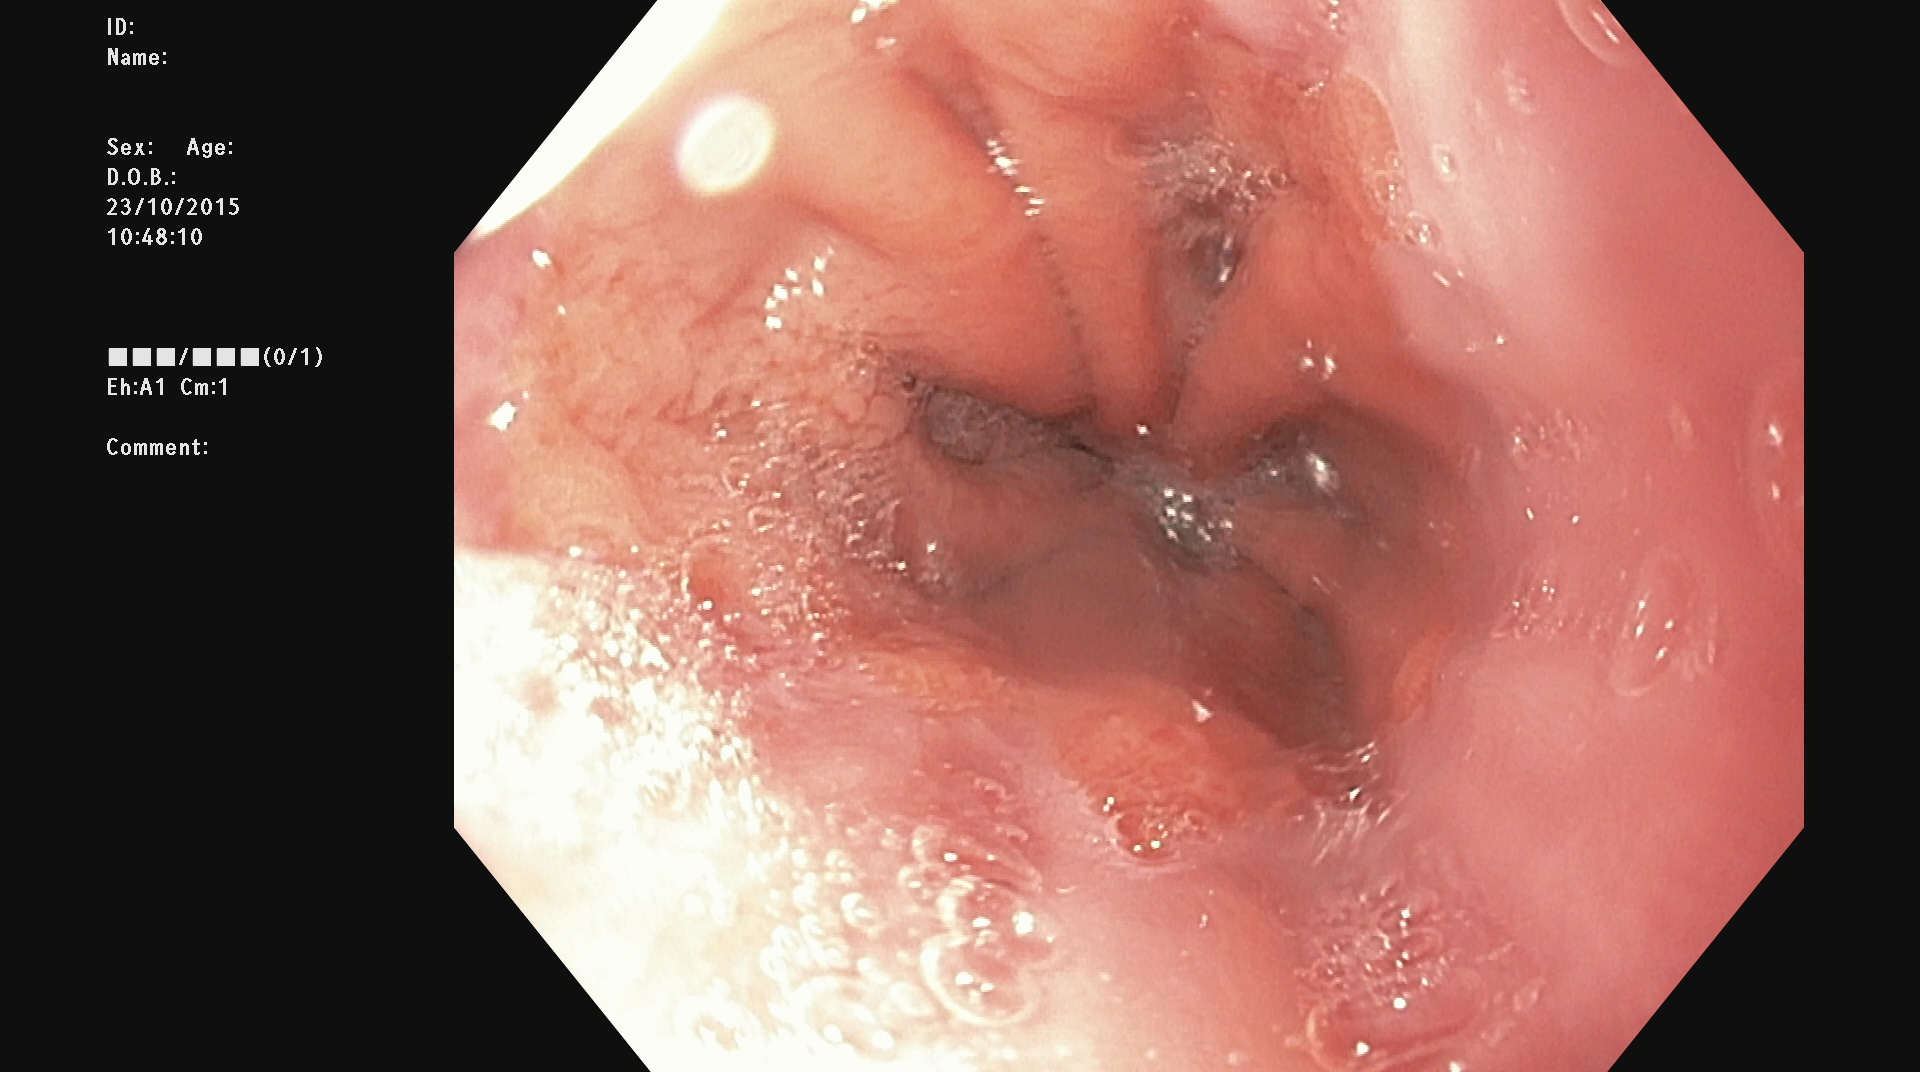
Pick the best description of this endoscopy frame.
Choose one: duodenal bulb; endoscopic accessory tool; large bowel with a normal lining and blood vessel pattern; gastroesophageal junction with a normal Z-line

gastroesophageal junction with a normal Z-line